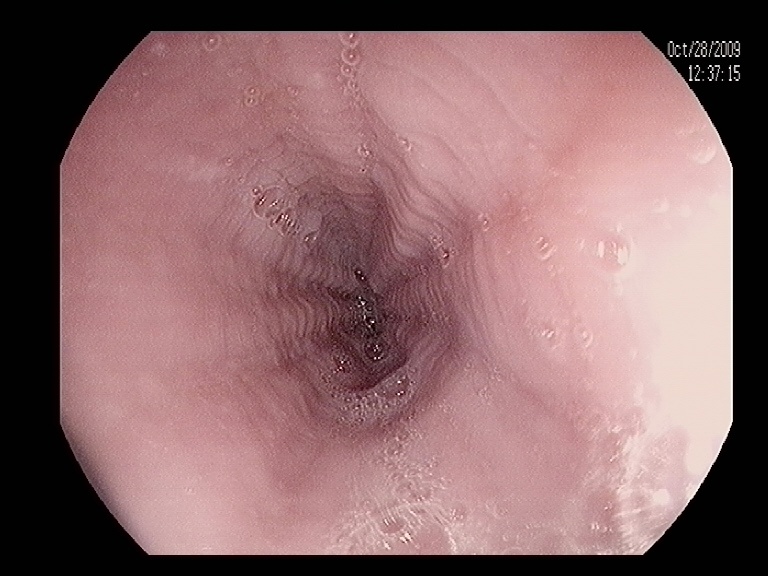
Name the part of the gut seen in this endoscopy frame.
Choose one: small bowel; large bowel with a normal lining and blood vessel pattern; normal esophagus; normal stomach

normal esophagus